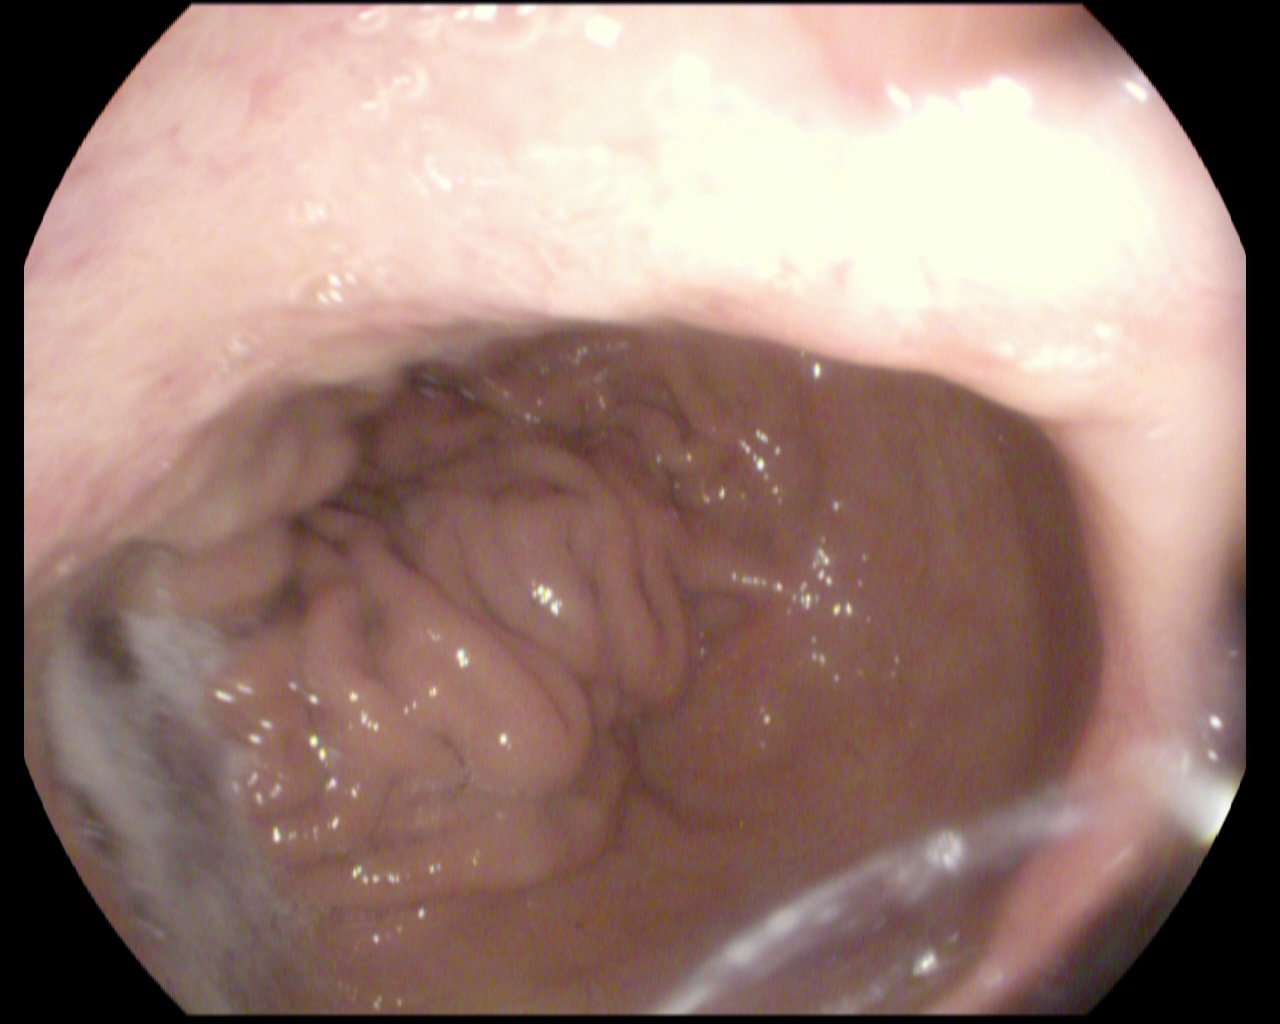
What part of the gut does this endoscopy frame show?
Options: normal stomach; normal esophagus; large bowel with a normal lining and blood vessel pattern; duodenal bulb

normal stomach